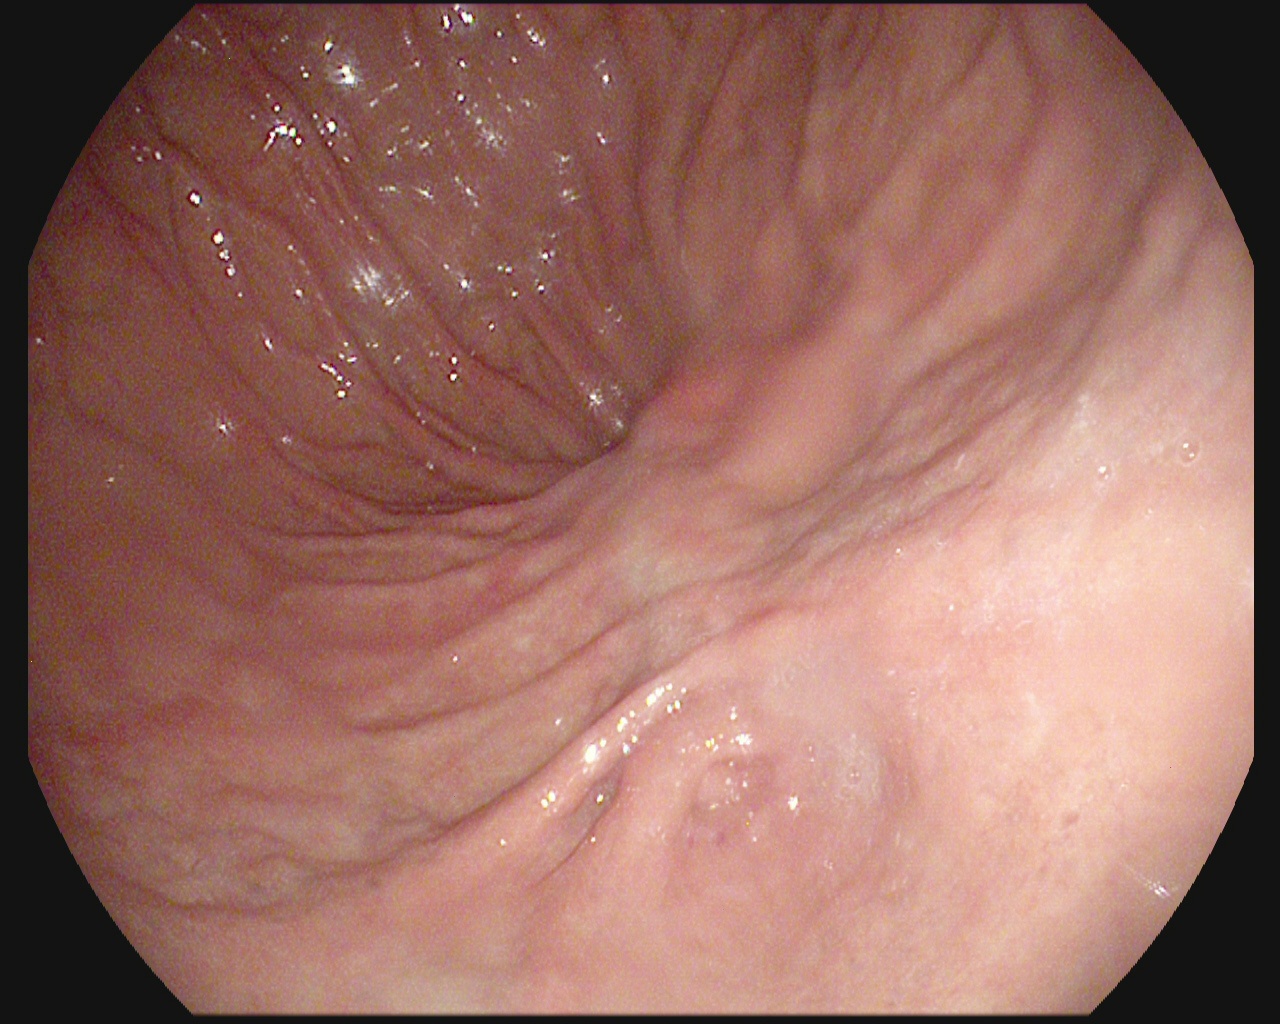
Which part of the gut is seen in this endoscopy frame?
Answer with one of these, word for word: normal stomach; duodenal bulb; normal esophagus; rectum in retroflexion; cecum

normal stomach